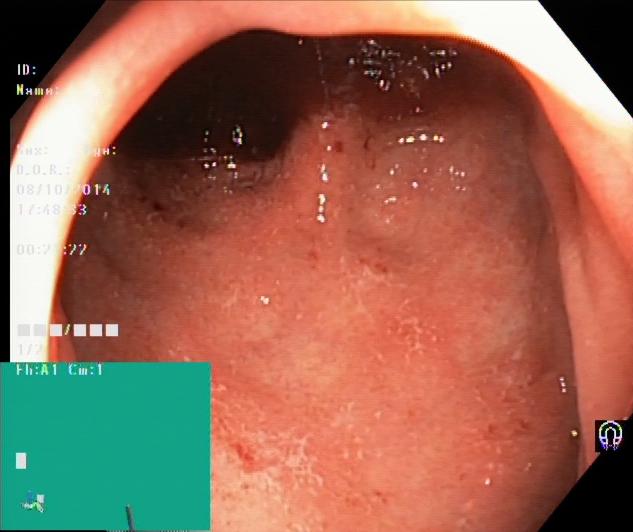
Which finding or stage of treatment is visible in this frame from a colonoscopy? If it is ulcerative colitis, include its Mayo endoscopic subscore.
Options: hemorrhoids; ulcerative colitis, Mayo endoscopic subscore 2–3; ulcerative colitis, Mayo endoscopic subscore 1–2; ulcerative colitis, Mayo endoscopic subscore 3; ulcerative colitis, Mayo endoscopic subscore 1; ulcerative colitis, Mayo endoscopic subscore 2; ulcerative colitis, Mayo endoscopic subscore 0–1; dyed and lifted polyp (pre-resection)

ulcerative colitis, Mayo endoscopic subscore 2